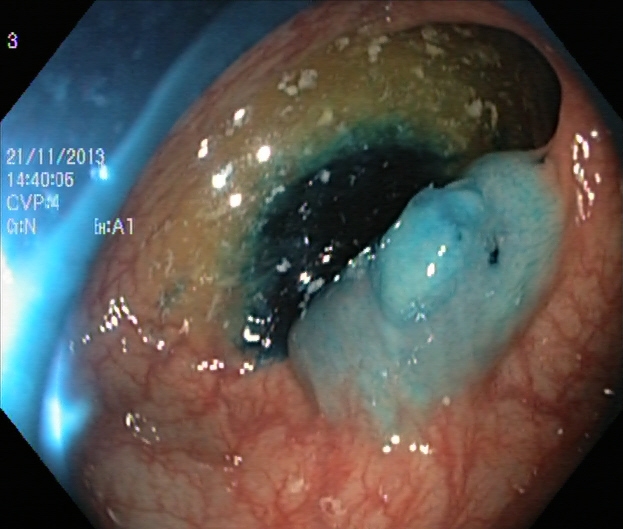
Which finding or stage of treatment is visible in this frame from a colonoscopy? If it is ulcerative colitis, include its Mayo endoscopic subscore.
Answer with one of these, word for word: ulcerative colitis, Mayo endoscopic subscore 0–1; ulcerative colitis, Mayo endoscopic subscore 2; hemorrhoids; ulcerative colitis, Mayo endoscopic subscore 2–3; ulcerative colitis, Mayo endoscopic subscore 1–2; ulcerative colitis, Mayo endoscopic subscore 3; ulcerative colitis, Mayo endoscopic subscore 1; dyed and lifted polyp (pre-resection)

dyed and lifted polyp (pre-resection)